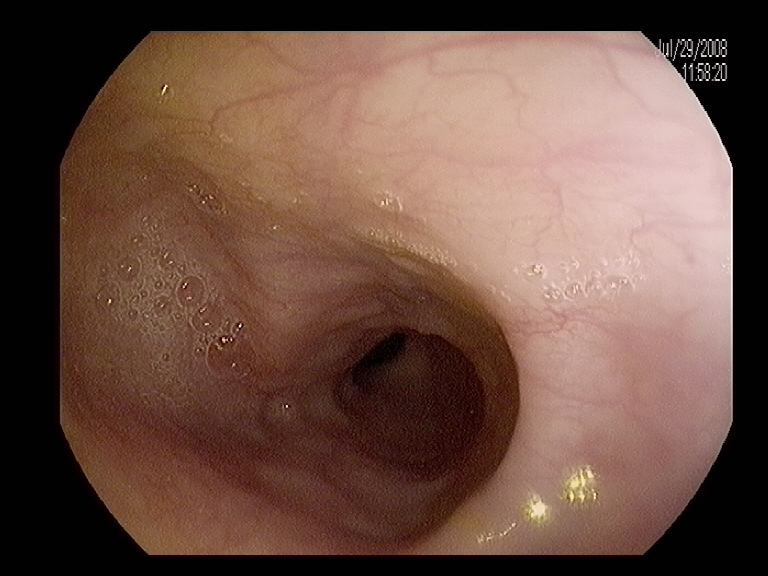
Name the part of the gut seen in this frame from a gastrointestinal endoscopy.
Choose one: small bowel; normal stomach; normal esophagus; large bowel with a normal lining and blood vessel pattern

large bowel with a normal lining and blood vessel pattern